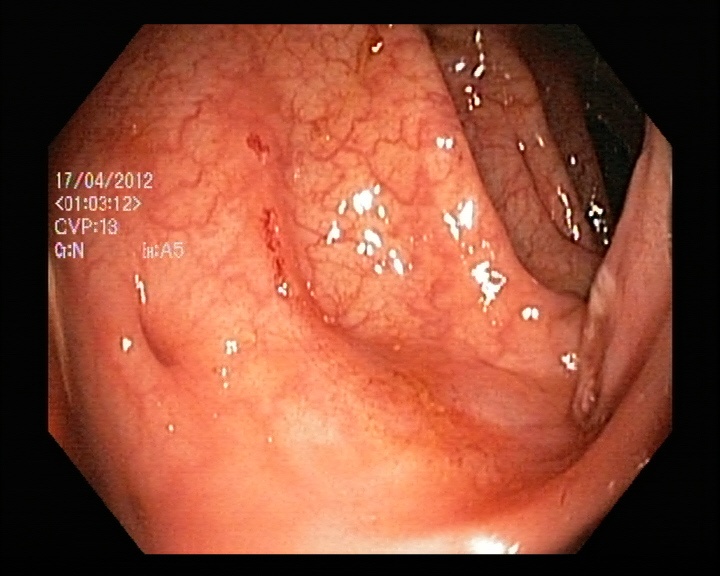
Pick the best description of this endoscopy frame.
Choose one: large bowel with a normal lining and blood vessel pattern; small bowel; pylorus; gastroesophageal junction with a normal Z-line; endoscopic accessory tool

large bowel with a normal lining and blood vessel pattern